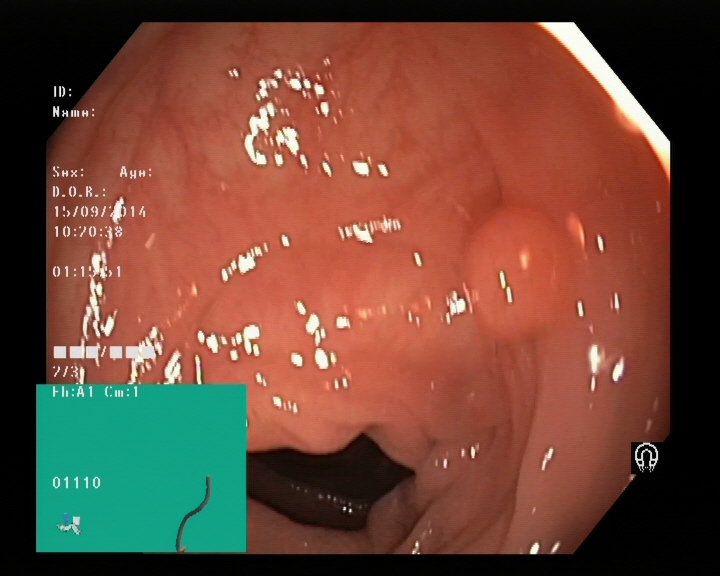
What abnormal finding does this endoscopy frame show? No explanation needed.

colon polyp